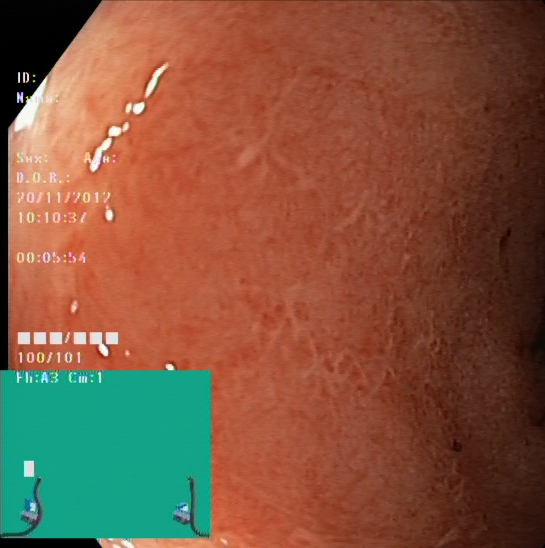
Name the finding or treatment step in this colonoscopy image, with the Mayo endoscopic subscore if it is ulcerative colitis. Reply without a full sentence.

ulcerative colitis, Mayo endoscopic subscore 2